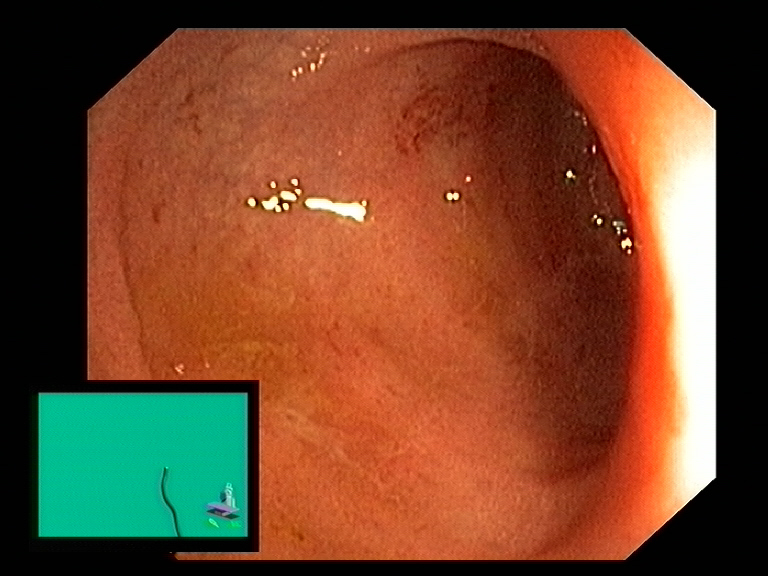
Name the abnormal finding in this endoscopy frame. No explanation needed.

mucosal inflammation of the large bowel